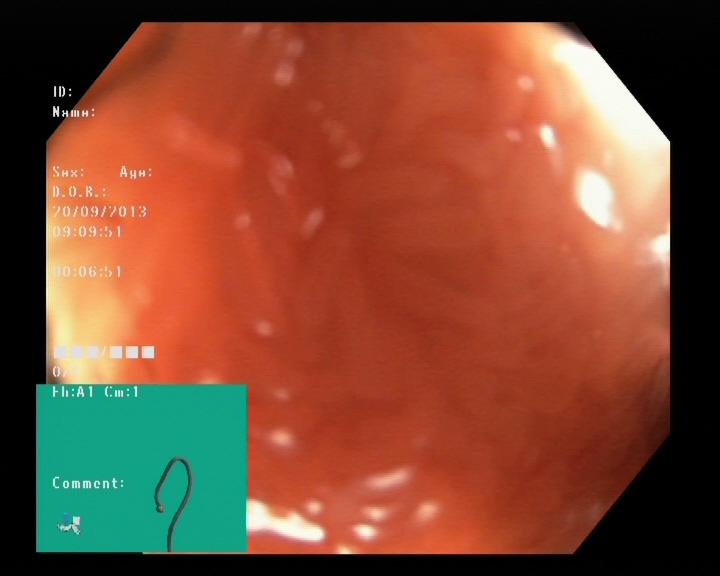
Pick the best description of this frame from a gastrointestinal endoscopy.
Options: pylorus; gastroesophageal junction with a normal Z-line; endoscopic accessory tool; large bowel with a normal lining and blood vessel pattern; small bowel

large bowel with a normal lining and blood vessel pattern